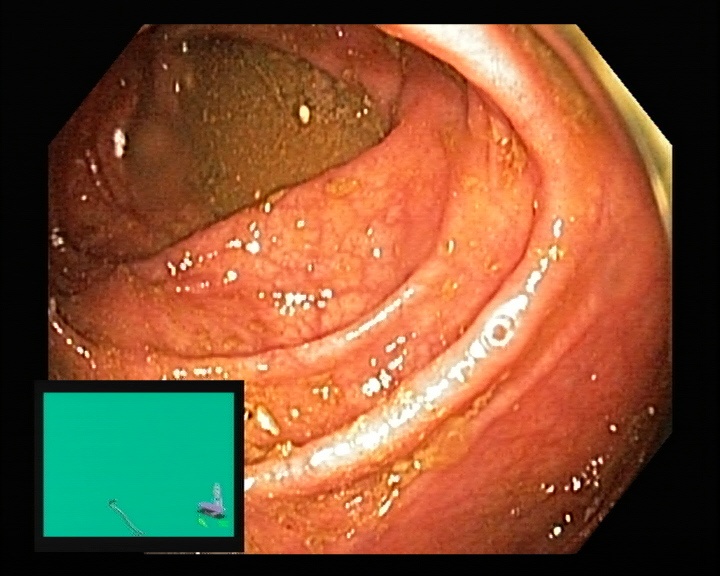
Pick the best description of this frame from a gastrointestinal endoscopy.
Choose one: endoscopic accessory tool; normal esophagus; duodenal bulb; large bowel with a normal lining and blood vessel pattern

large bowel with a normal lining and blood vessel pattern